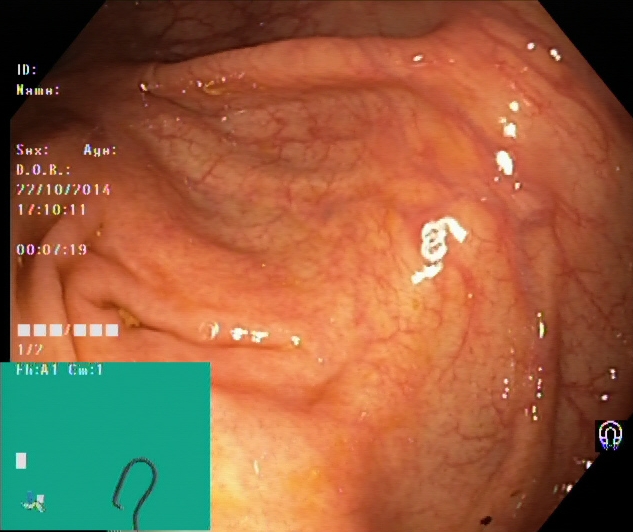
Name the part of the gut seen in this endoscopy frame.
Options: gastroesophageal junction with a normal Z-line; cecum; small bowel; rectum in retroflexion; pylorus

cecum